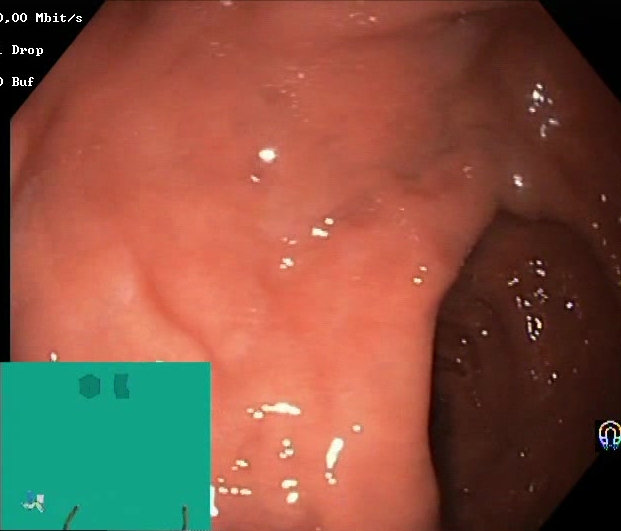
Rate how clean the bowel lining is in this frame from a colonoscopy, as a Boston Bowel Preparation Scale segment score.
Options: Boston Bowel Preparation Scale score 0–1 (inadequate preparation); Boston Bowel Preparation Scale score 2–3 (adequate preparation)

Boston Bowel Preparation Scale score 2–3 (adequate preparation)